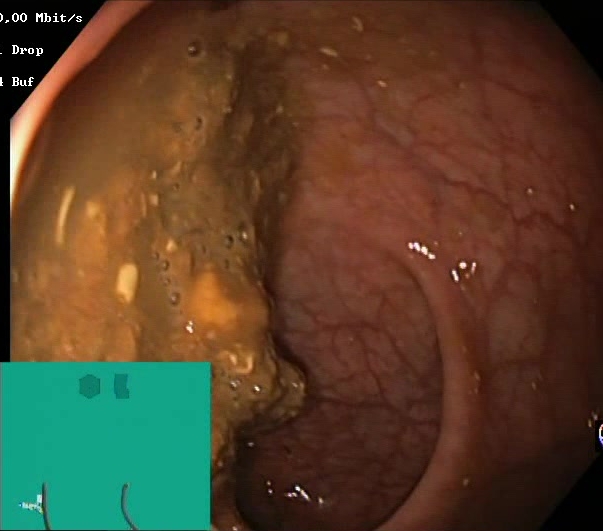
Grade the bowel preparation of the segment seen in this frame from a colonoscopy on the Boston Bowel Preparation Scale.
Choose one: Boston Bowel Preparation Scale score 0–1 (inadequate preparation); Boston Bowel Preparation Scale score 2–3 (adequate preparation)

Boston Bowel Preparation Scale score 0–1 (inadequate preparation)